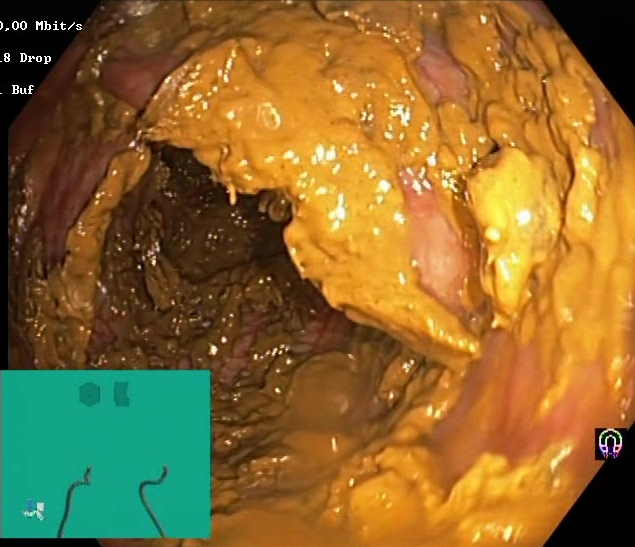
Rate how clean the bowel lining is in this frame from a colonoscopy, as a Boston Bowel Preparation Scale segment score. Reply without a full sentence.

Boston Bowel Preparation Scale score 0–1 (inadequate preparation)